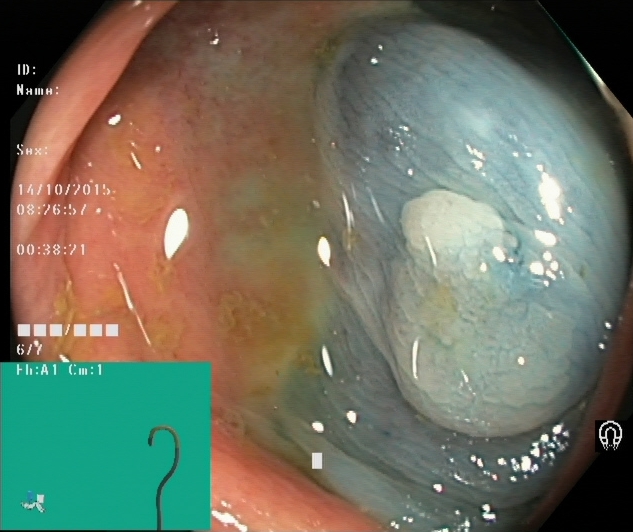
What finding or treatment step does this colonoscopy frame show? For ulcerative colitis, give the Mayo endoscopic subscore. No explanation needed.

dyed and lifted polyp (pre-resection)